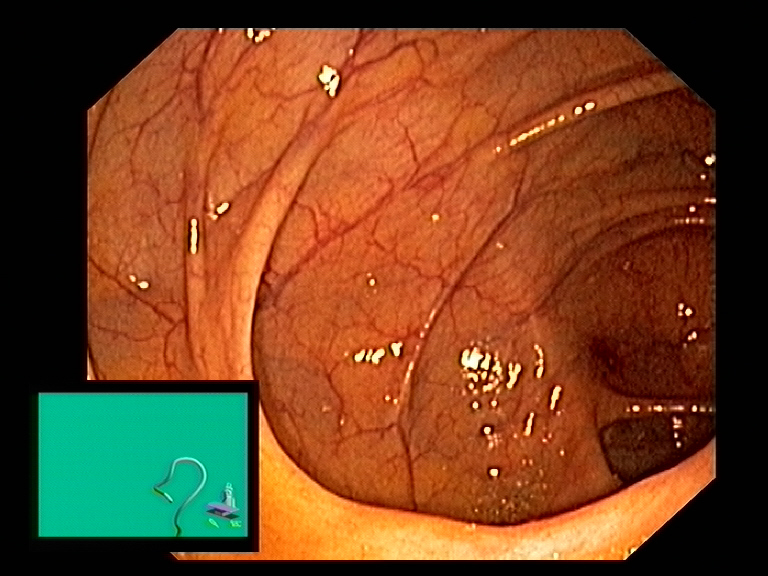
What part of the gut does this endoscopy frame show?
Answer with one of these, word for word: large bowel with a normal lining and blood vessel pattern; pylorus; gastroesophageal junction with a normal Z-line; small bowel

large bowel with a normal lining and blood vessel pattern